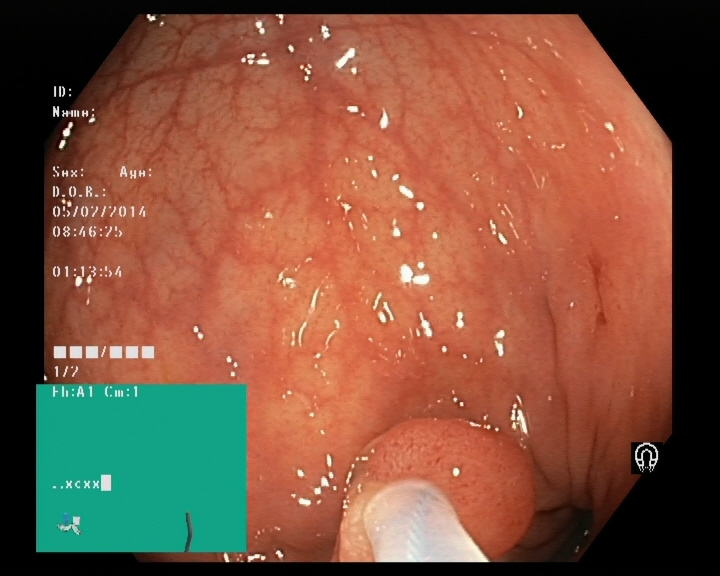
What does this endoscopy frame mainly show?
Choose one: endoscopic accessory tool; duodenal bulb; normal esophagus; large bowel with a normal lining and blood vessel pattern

endoscopic accessory tool